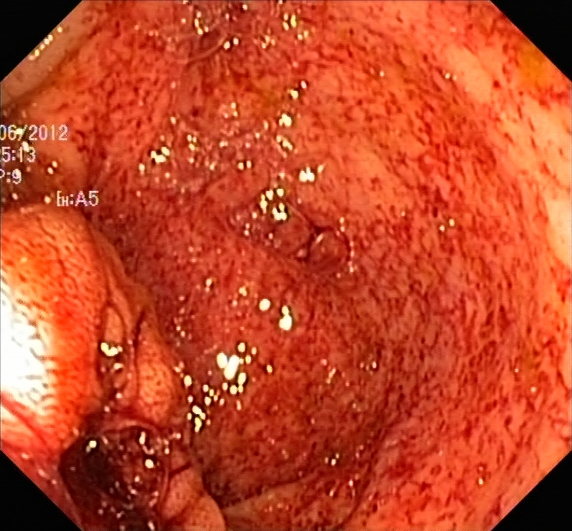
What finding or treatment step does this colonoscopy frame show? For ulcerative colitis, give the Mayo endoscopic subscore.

ulcerative colitis, Mayo endoscopic subscore 2–3